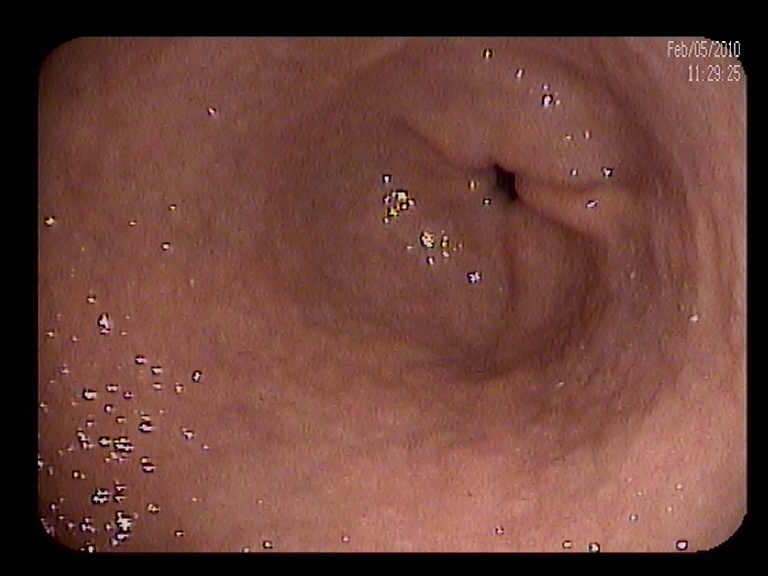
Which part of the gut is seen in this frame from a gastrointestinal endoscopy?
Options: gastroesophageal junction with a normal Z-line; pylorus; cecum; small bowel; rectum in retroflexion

pylorus